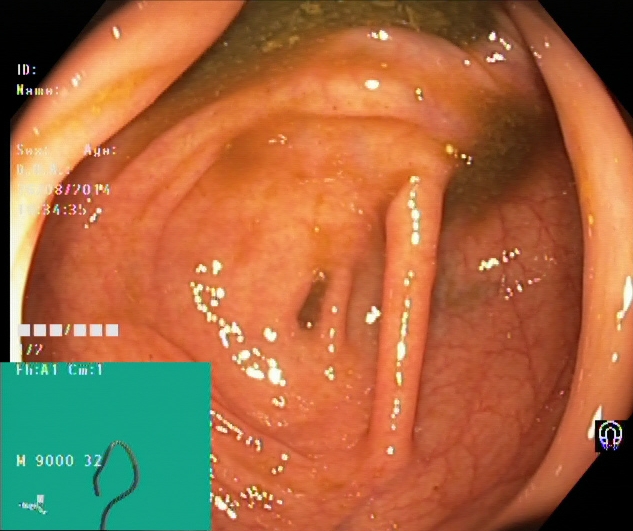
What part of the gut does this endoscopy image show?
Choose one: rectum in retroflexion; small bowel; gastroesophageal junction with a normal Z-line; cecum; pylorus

cecum